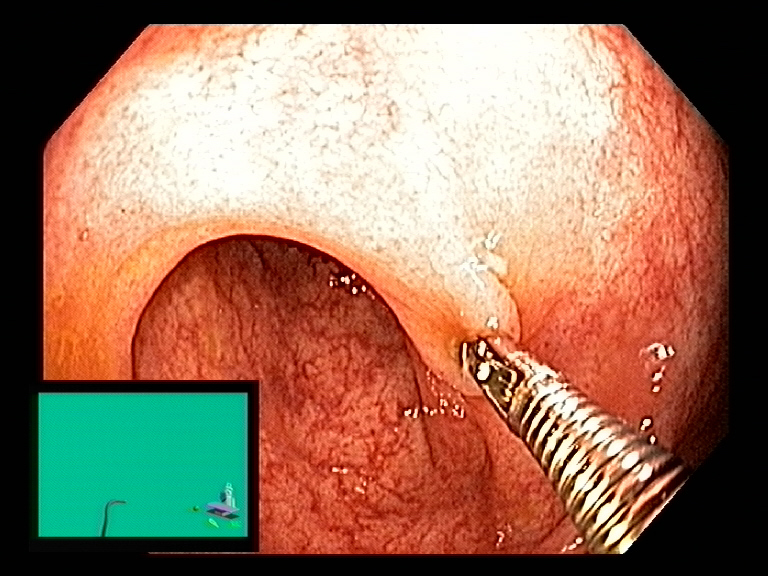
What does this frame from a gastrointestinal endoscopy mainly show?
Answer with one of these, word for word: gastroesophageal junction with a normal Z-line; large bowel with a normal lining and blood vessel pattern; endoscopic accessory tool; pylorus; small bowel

endoscopic accessory tool